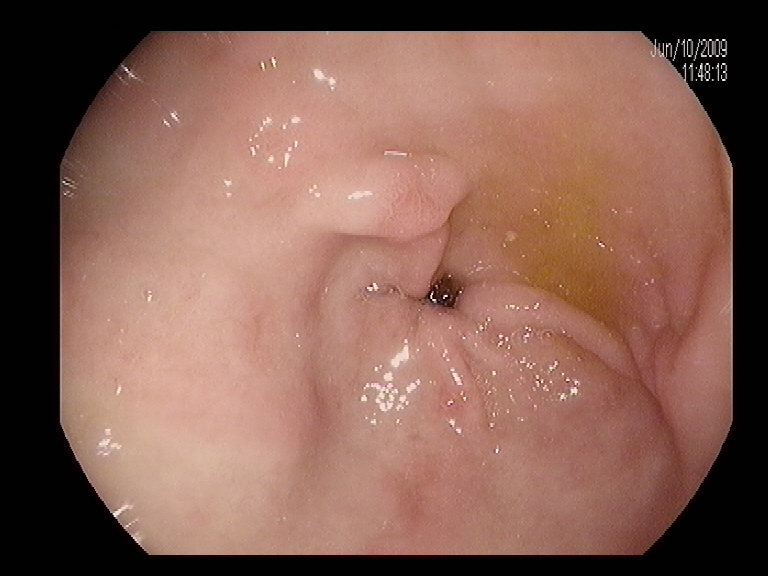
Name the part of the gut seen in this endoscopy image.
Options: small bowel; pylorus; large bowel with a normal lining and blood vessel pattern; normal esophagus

pylorus